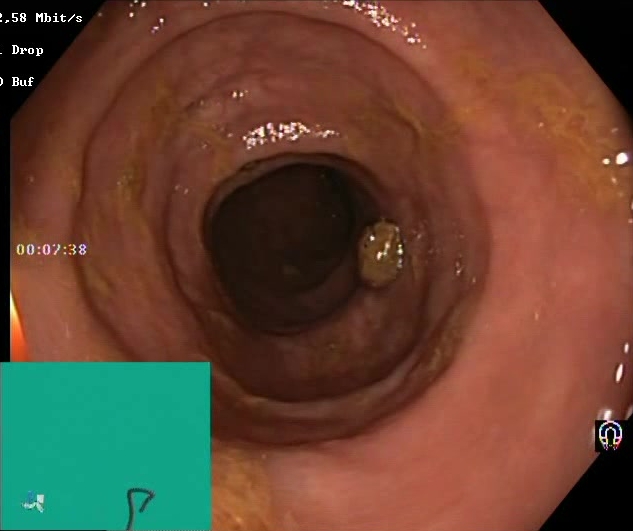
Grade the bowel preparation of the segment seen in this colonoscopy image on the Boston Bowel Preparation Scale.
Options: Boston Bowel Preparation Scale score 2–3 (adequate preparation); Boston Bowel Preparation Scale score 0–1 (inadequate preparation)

Boston Bowel Preparation Scale score 2–3 (adequate preparation)